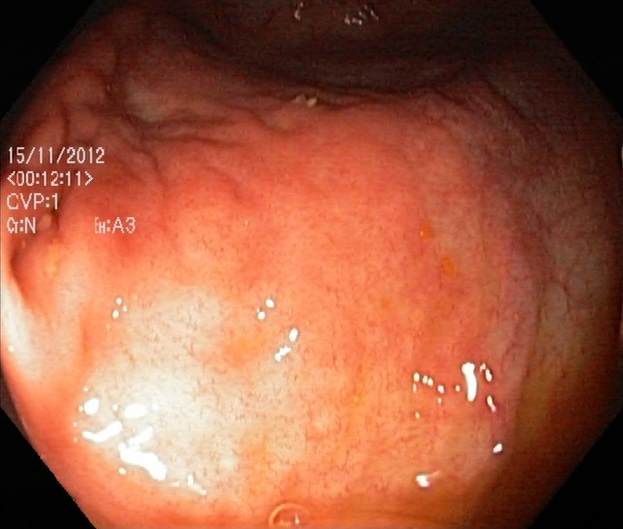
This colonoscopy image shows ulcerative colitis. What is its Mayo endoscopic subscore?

ulcerative colitis, Mayo endoscopic subscore 1